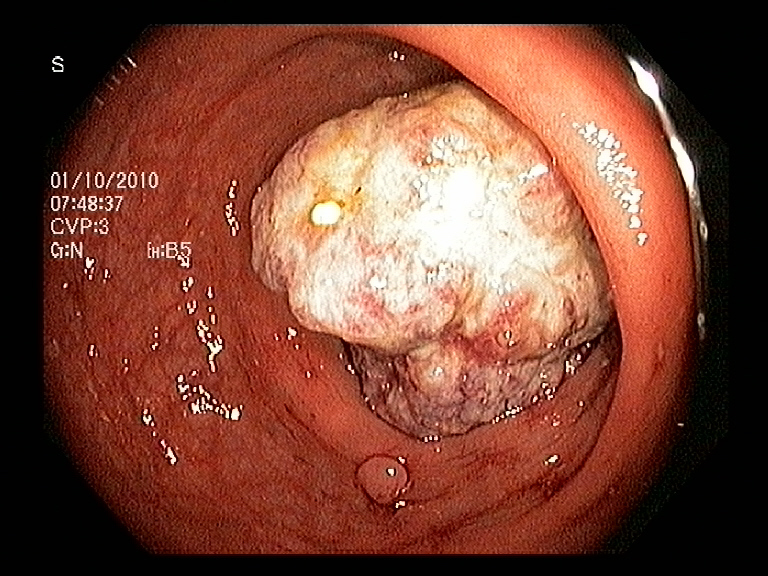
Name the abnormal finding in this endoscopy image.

colorectal cancer